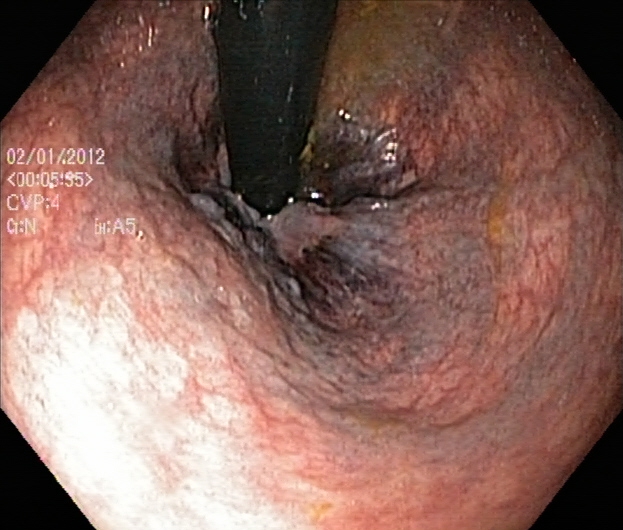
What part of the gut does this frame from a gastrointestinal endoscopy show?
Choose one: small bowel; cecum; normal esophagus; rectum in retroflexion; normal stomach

rectum in retroflexion